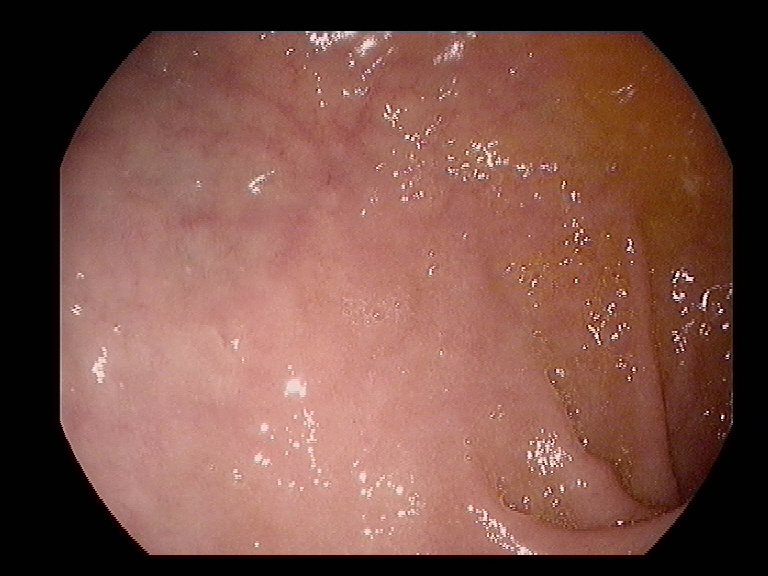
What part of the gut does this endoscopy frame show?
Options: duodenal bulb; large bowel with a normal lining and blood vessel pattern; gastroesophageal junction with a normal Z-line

duodenal bulb